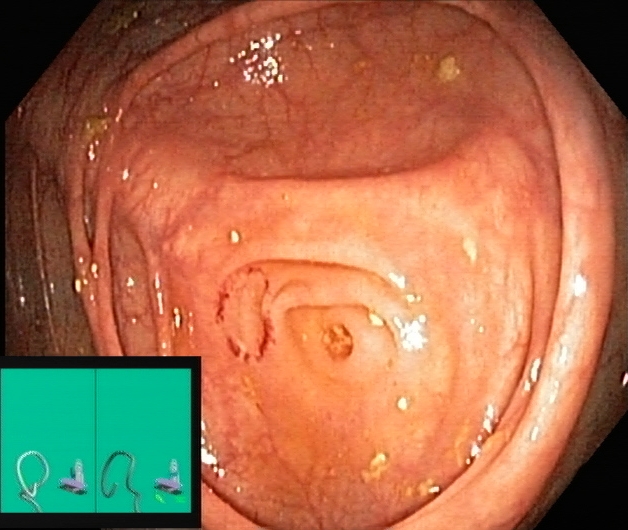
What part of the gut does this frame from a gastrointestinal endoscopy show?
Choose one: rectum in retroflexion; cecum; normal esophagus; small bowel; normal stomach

cecum